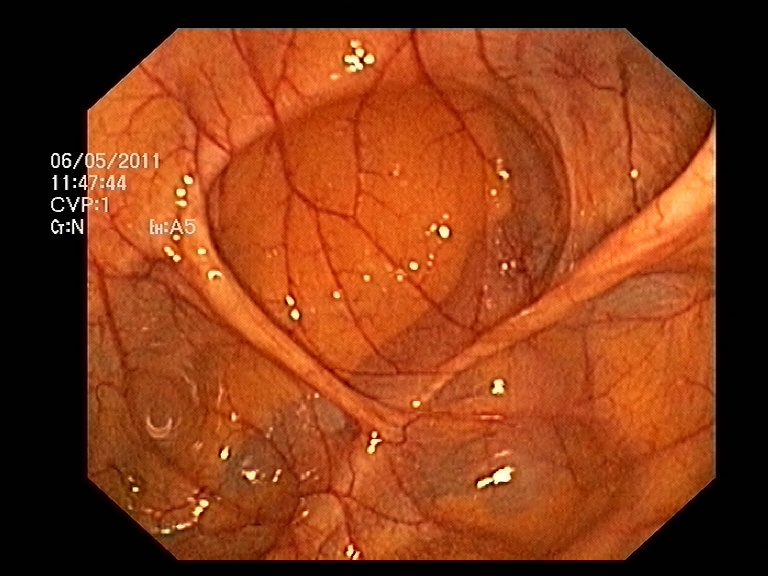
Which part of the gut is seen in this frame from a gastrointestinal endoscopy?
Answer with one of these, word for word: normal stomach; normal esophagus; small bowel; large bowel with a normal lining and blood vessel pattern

large bowel with a normal lining and blood vessel pattern